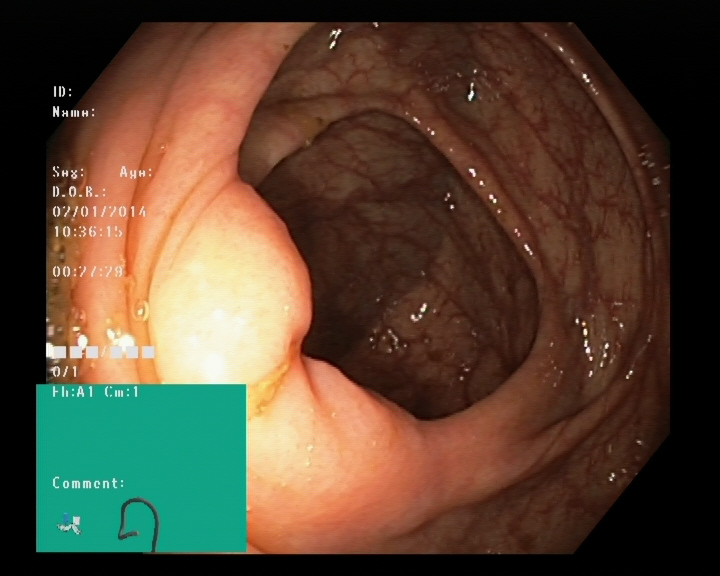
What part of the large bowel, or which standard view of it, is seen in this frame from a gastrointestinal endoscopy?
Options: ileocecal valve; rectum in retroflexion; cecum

ileocecal valve